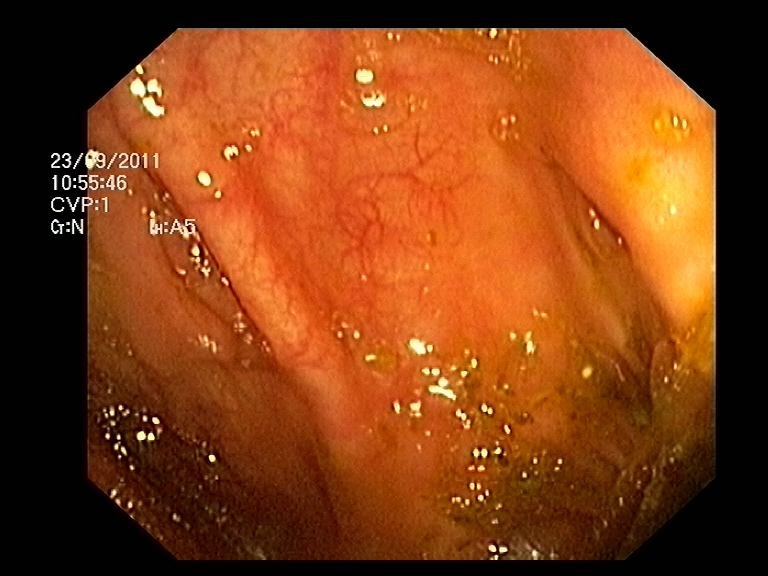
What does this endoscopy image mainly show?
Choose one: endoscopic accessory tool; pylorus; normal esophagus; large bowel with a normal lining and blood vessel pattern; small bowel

large bowel with a normal lining and blood vessel pattern